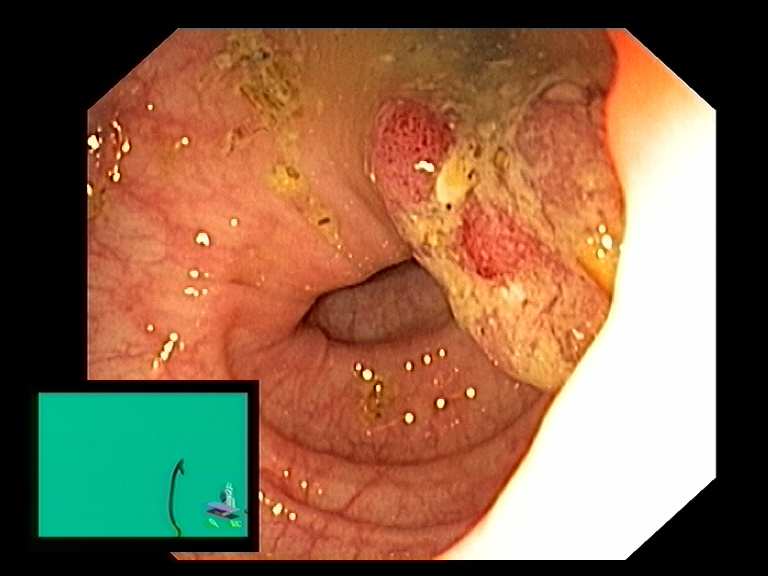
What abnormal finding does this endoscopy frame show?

colon polyp